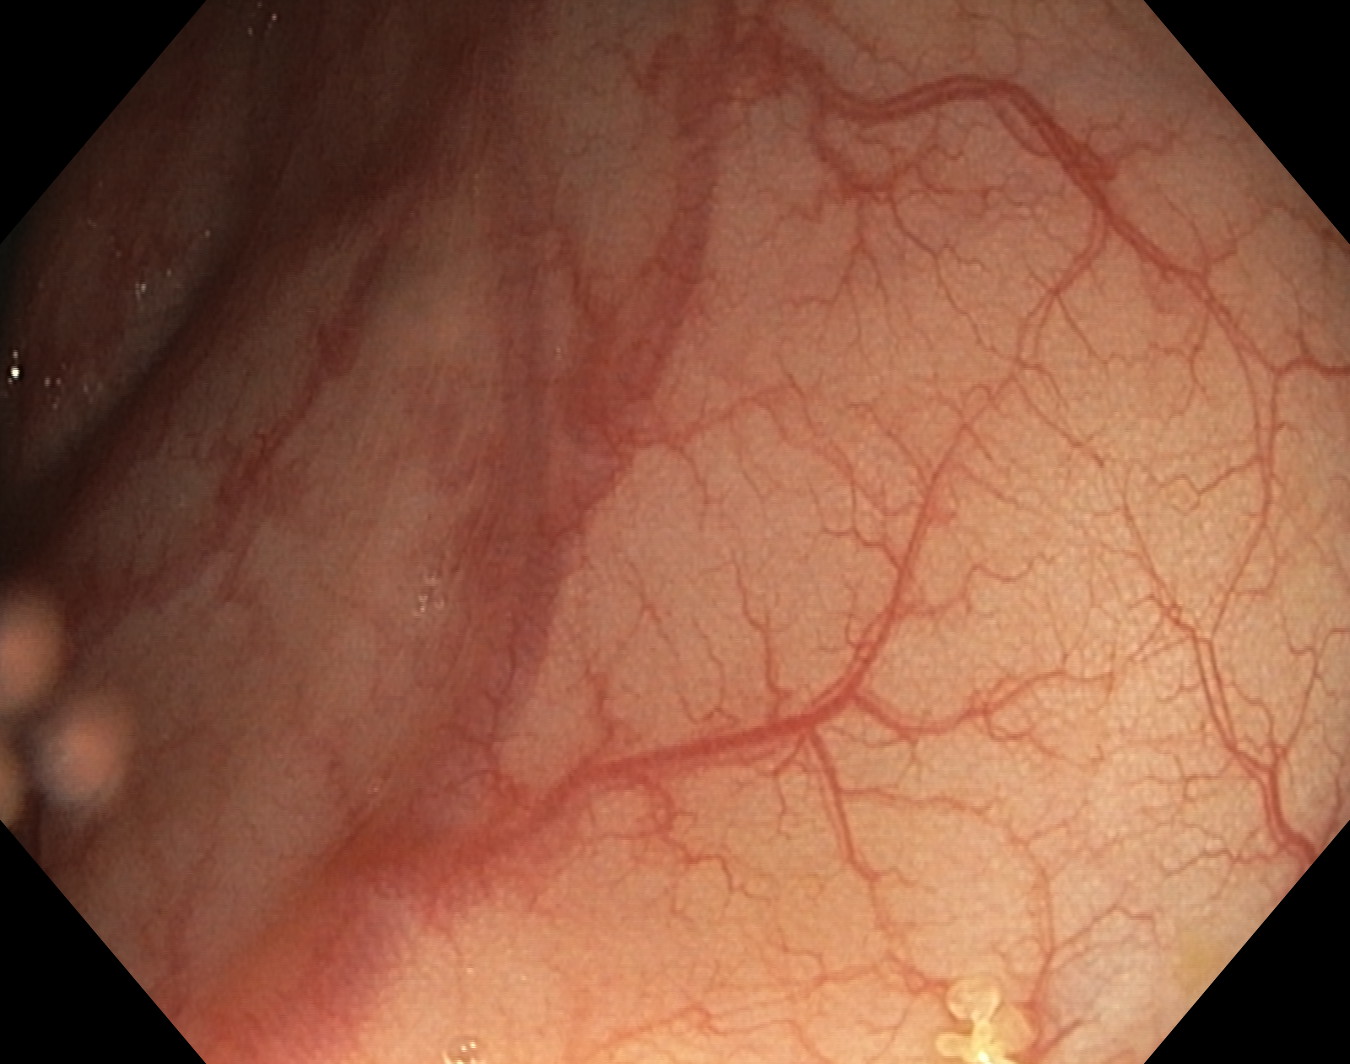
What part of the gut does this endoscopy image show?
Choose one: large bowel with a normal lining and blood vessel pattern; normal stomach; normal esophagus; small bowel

large bowel with a normal lining and blood vessel pattern